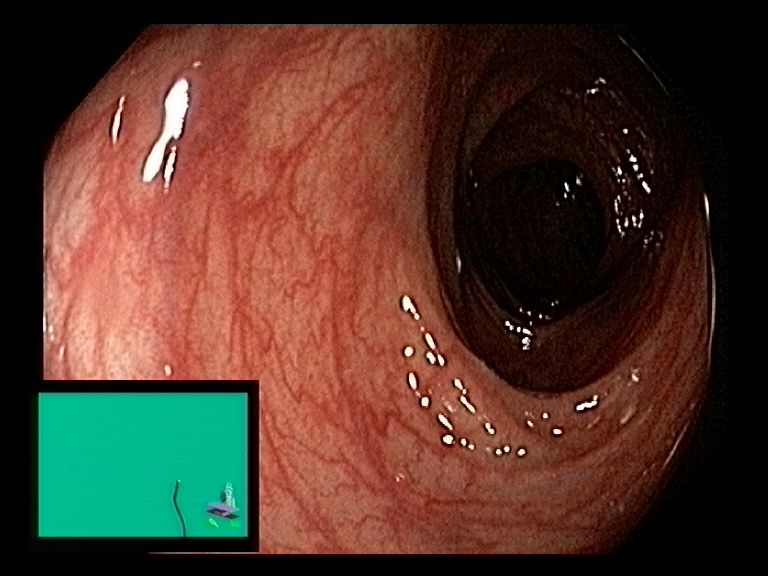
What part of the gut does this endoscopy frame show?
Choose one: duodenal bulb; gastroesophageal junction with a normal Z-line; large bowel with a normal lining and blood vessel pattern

large bowel with a normal lining and blood vessel pattern